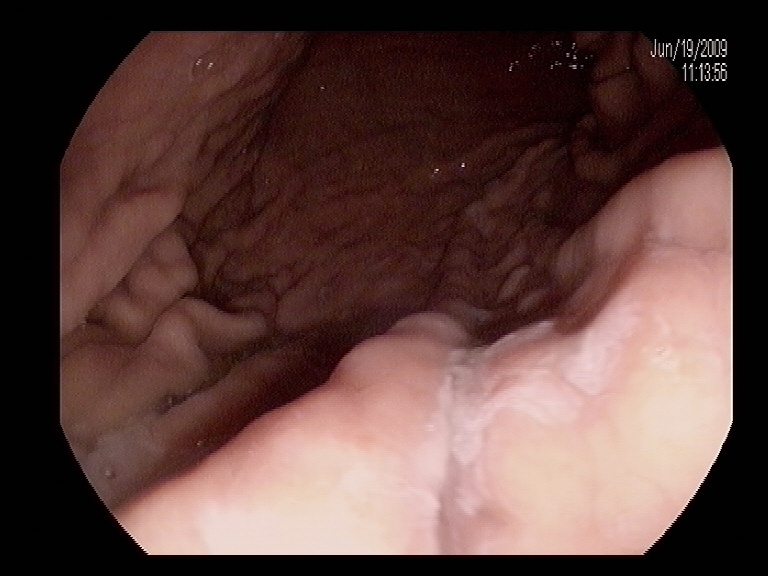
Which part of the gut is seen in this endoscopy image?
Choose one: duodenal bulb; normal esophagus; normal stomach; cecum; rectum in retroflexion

normal stomach